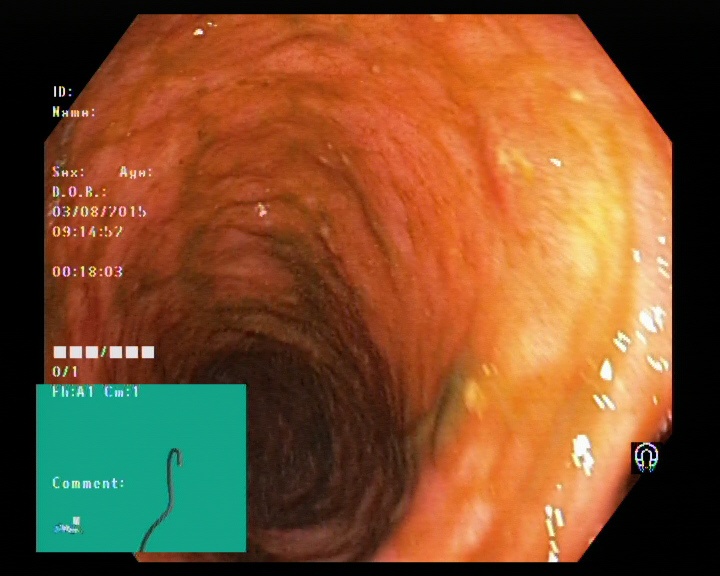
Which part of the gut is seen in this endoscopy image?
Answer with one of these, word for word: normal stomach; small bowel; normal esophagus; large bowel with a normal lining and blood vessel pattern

large bowel with a normal lining and blood vessel pattern